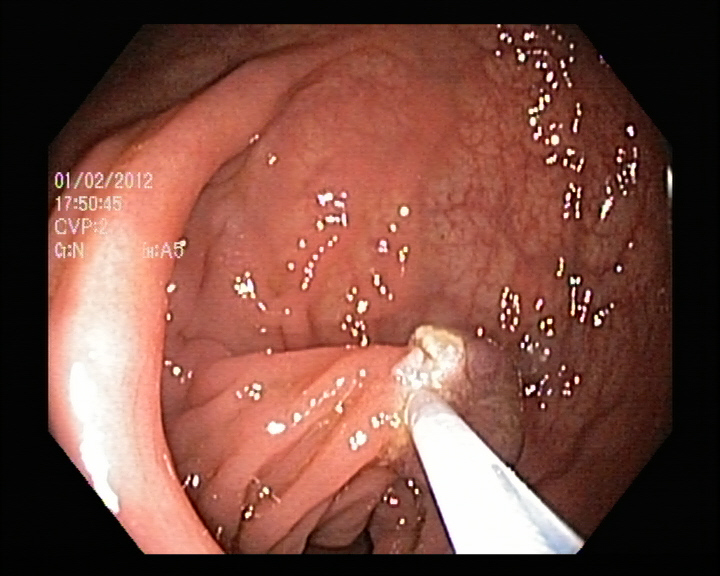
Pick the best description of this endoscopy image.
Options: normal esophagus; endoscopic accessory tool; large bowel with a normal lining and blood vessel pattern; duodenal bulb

endoscopic accessory tool